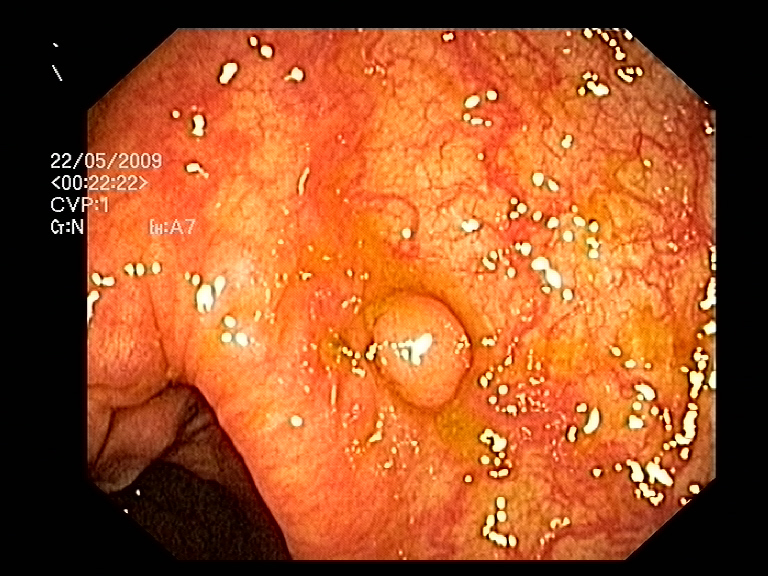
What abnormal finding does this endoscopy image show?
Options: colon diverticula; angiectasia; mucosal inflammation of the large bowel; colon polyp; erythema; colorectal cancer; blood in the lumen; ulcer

colon polyp